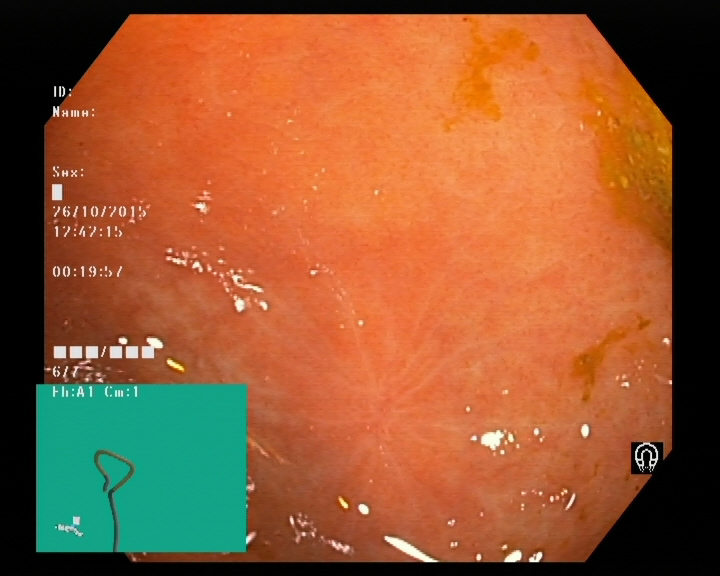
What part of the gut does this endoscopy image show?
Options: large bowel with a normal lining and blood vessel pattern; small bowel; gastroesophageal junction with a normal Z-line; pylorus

large bowel with a normal lining and blood vessel pattern